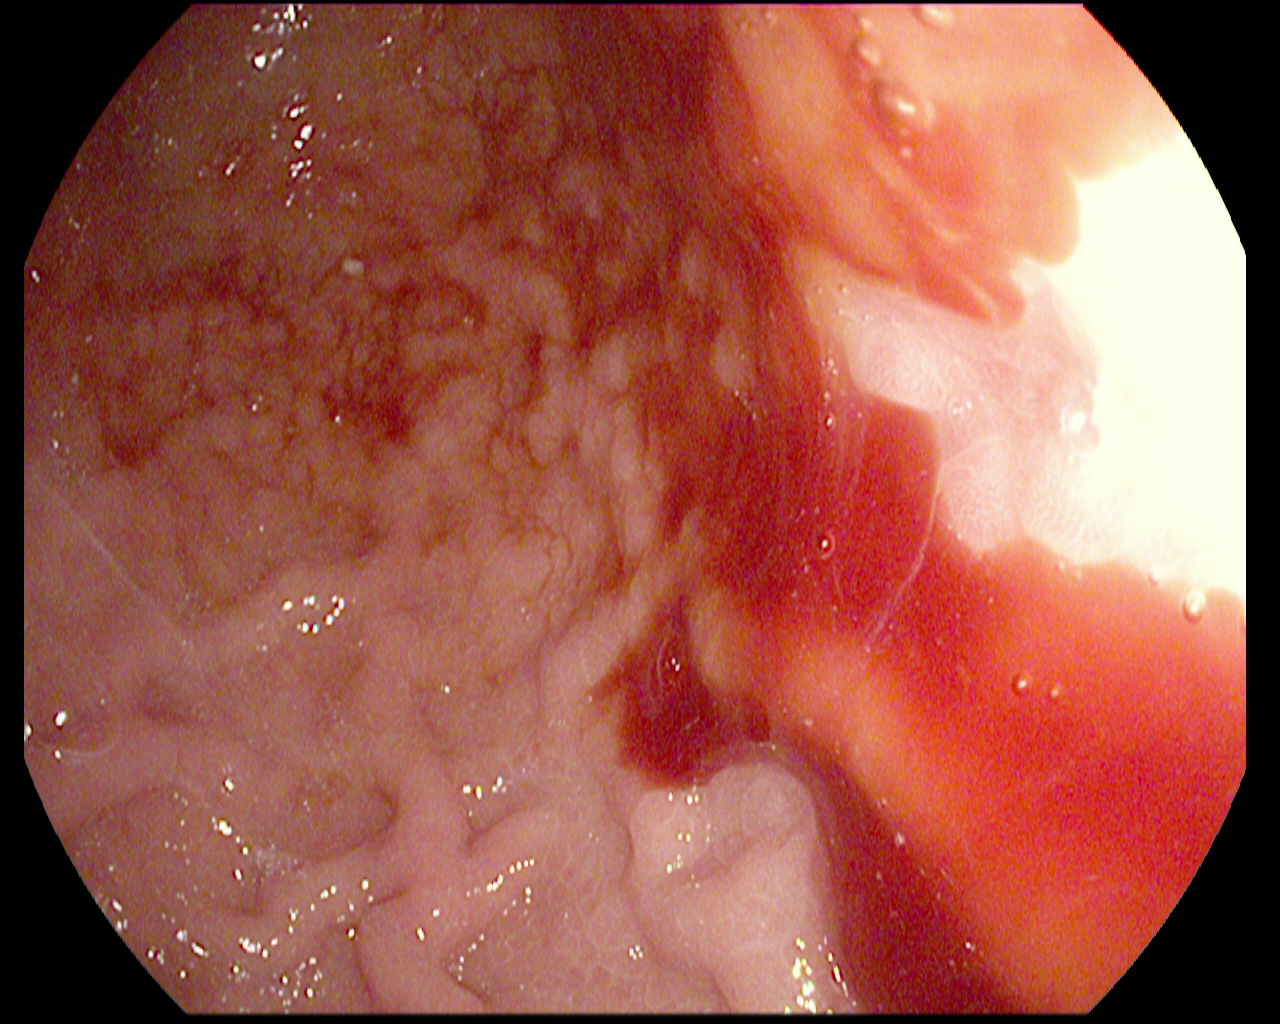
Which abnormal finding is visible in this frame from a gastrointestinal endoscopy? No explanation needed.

blood in the lumen